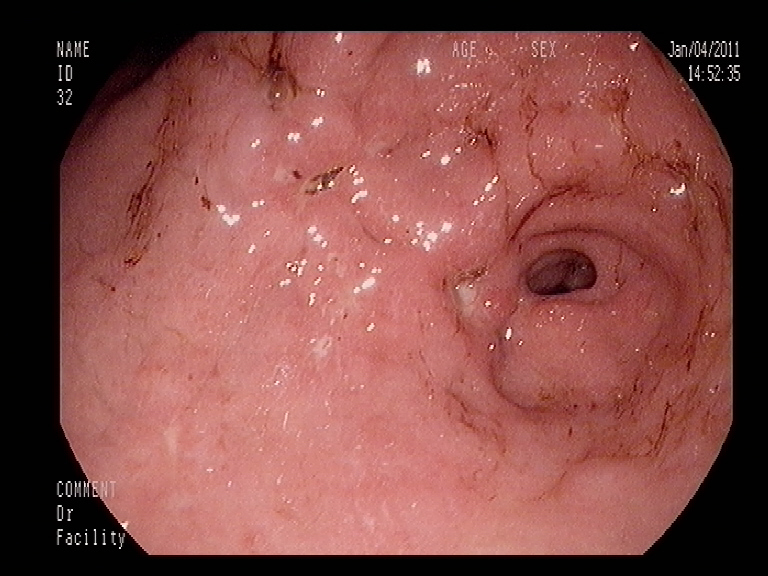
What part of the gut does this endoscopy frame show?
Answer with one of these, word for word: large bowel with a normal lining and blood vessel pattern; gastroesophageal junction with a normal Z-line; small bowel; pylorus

pylorus